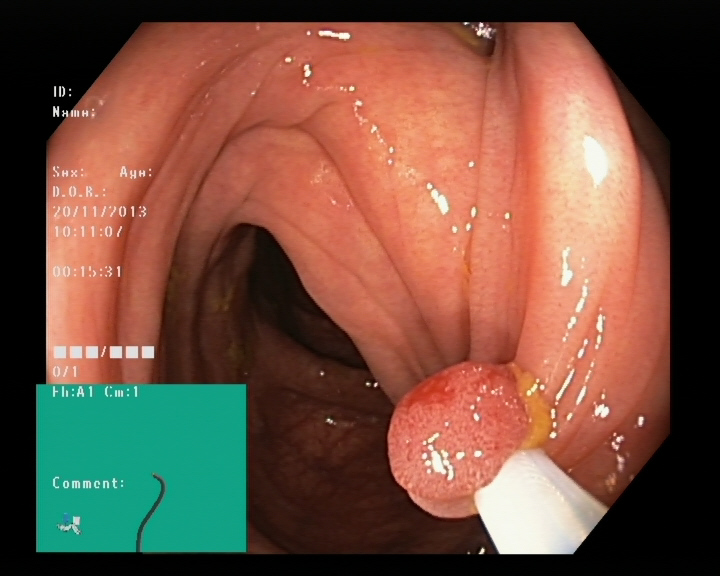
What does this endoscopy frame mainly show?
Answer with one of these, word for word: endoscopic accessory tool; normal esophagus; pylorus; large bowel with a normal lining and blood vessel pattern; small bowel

endoscopic accessory tool